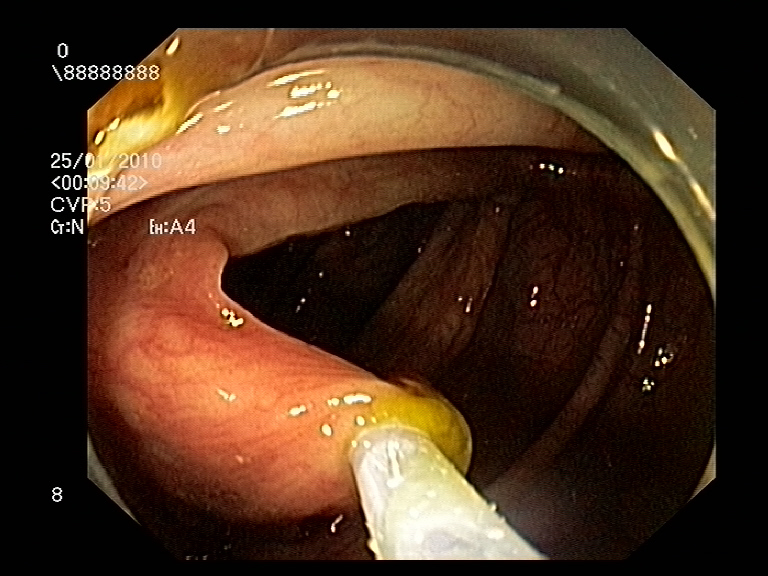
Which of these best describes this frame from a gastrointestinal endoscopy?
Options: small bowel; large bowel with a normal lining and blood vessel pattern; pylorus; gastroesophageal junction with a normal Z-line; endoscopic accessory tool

endoscopic accessory tool